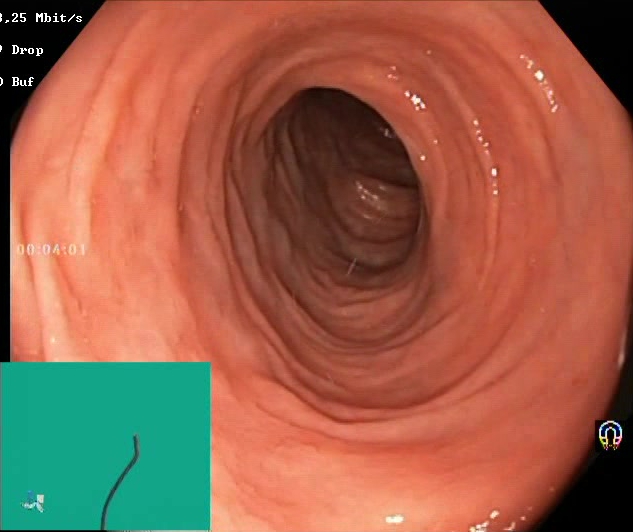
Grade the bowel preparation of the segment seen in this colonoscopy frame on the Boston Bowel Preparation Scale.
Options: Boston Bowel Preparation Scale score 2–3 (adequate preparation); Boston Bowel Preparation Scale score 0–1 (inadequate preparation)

Boston Bowel Preparation Scale score 2–3 (adequate preparation)